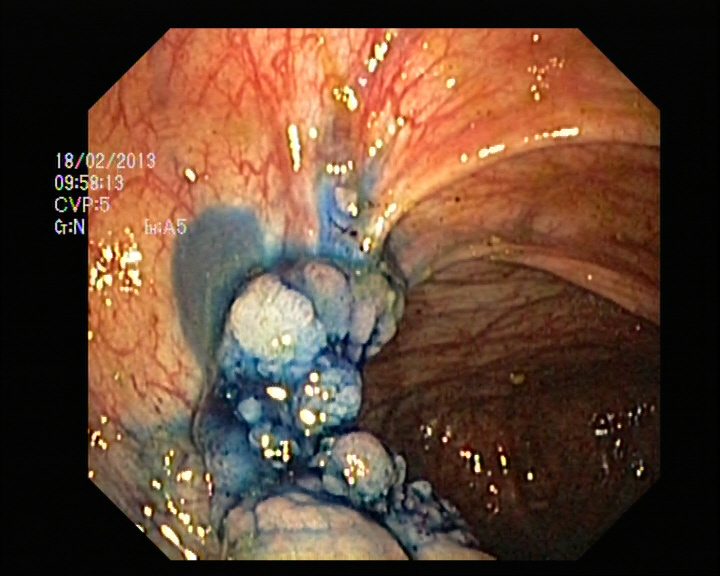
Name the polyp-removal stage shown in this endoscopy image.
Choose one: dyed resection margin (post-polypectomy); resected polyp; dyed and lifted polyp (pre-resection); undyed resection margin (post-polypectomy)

dyed and lifted polyp (pre-resection)